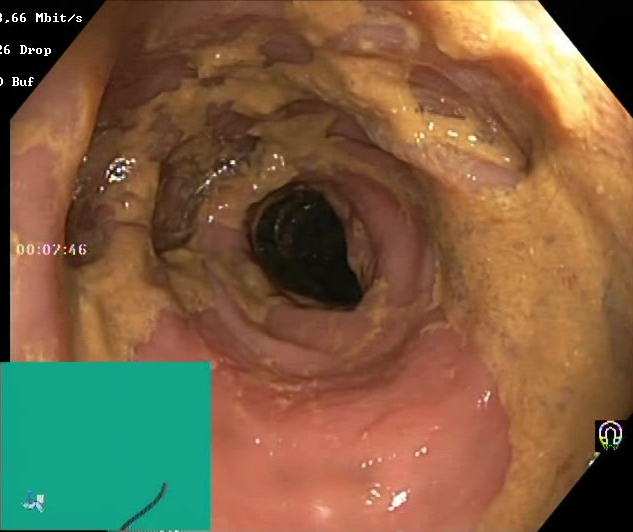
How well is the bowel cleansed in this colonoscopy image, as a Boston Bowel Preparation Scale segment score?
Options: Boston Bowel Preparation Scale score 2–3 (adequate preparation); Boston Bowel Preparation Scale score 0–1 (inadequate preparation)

Boston Bowel Preparation Scale score 0–1 (inadequate preparation)